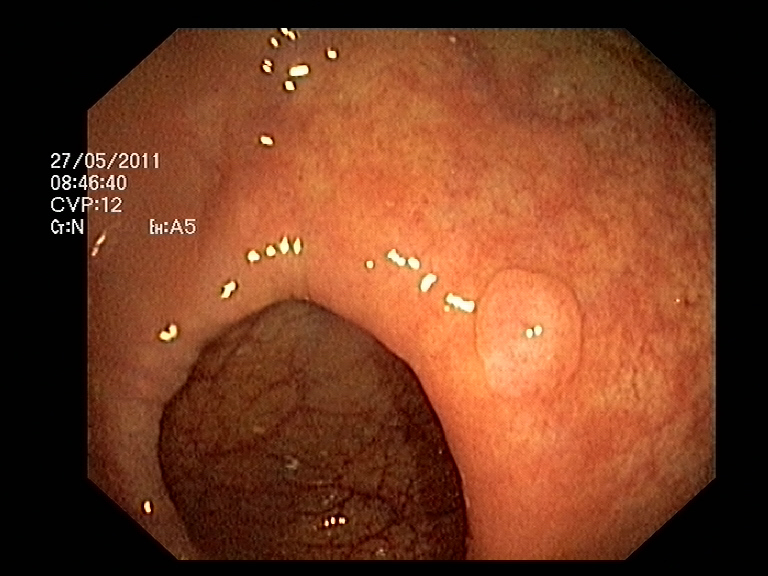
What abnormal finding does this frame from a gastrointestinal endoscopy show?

colon polyp